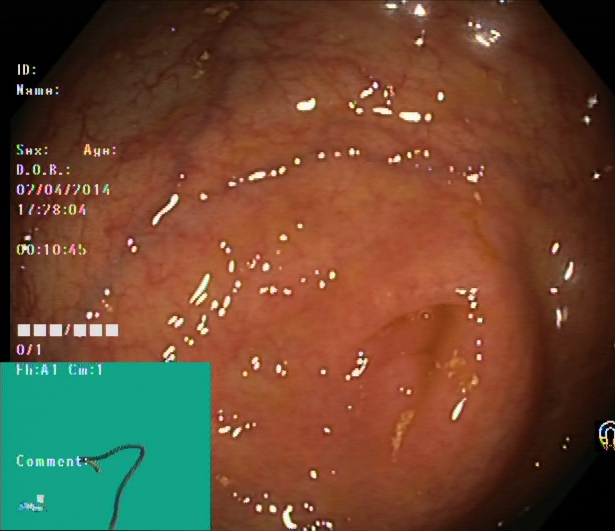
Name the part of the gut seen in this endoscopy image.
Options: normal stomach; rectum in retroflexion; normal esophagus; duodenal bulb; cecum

cecum